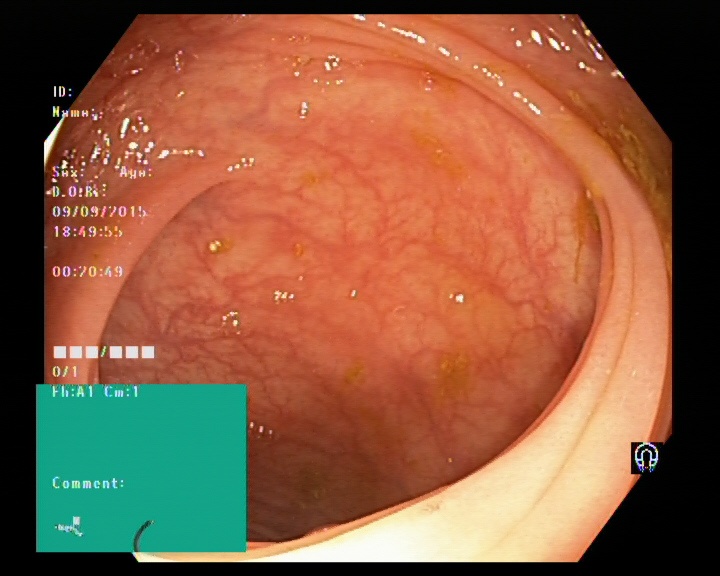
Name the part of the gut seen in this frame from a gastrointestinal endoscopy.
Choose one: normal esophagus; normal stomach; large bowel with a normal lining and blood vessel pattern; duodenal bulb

large bowel with a normal lining and blood vessel pattern